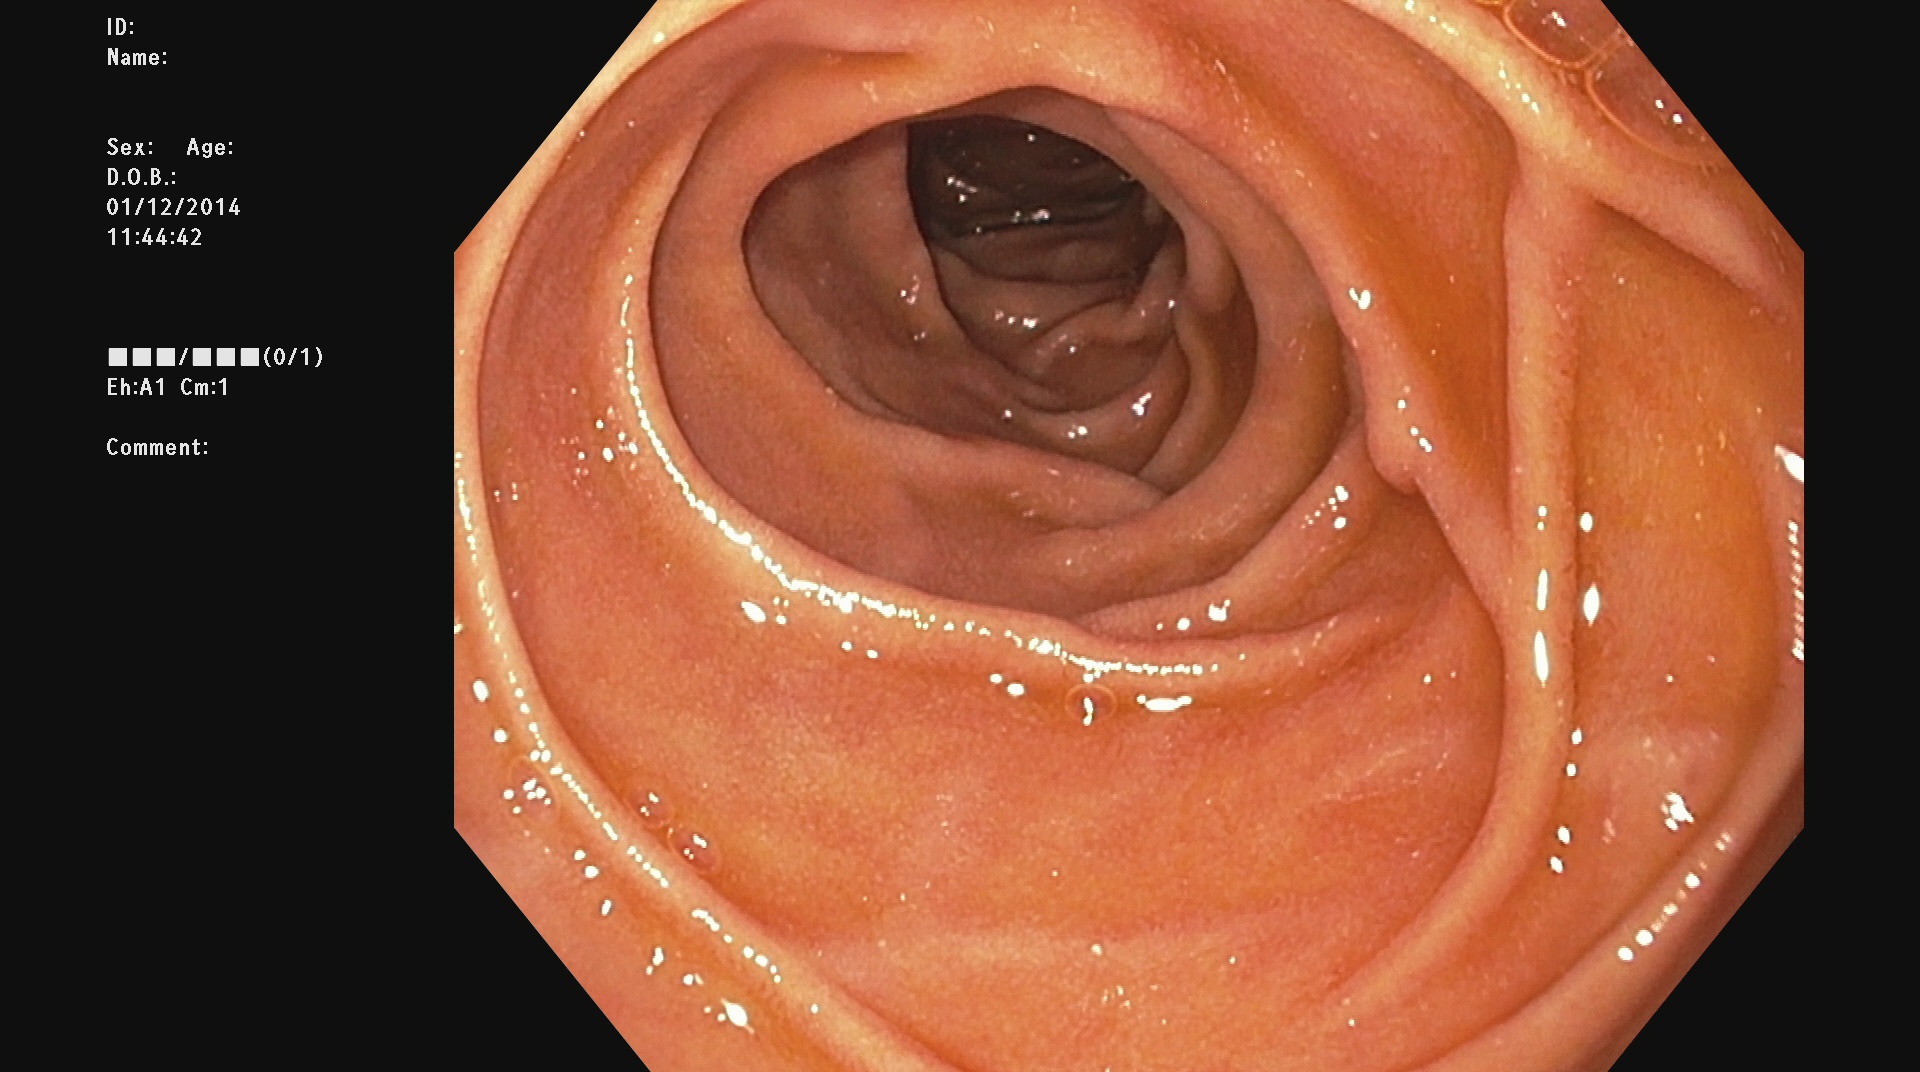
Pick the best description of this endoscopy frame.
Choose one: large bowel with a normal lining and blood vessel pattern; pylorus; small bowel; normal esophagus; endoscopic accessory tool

small bowel